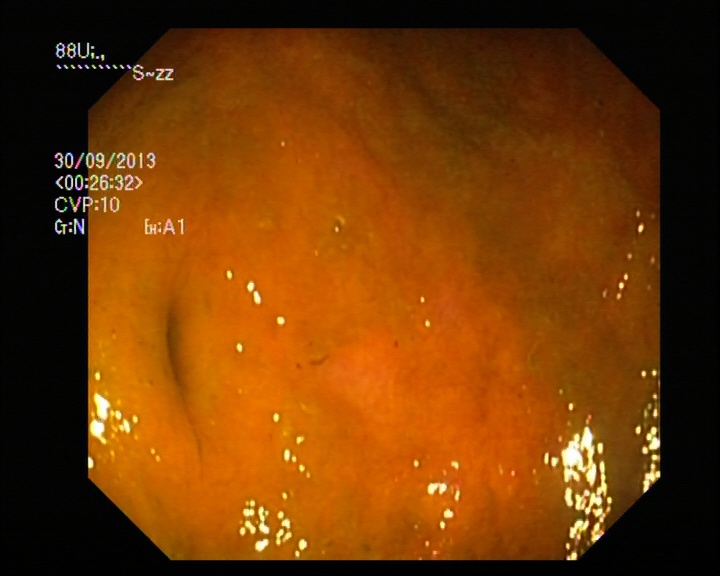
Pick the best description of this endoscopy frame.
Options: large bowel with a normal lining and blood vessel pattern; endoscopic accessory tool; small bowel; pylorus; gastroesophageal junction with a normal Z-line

large bowel with a normal lining and blood vessel pattern